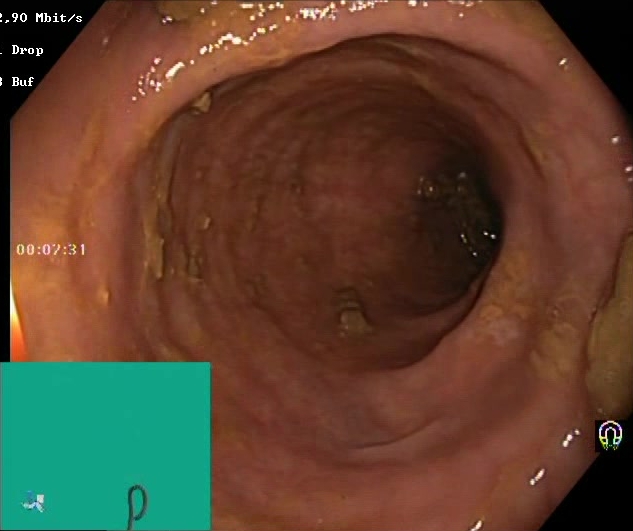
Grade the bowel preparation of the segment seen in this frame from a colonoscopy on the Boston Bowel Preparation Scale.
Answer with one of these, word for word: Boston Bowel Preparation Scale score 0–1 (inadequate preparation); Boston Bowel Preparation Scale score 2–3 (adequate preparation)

Boston Bowel Preparation Scale score 2–3 (adequate preparation)